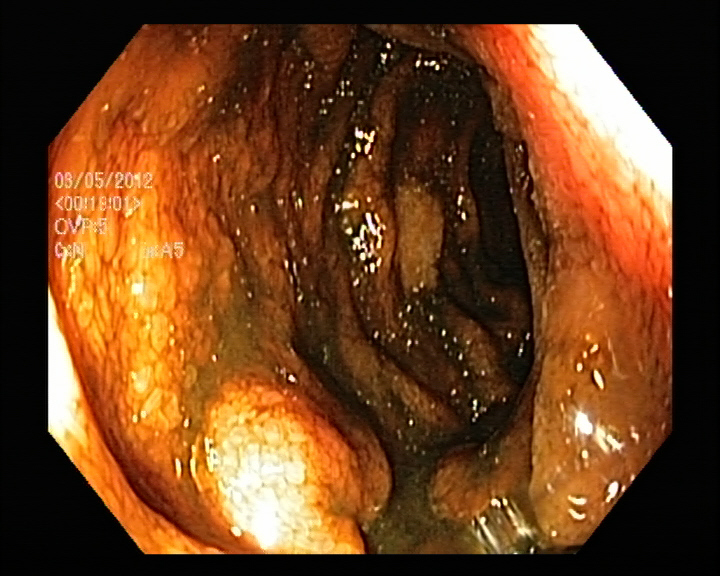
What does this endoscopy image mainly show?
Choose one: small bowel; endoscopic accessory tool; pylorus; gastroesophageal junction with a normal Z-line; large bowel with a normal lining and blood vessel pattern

endoscopic accessory tool